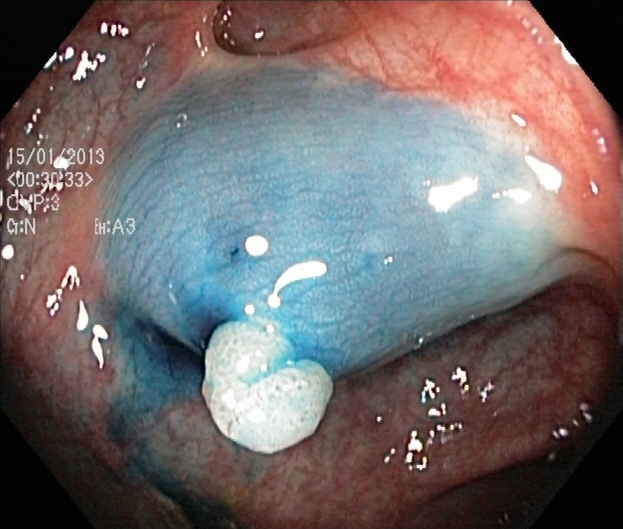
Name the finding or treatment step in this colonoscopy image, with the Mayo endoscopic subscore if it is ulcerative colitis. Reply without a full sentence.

dyed and lifted polyp (pre-resection)